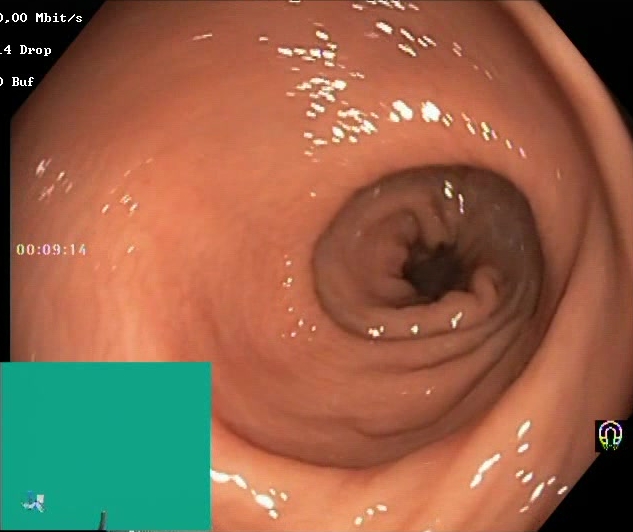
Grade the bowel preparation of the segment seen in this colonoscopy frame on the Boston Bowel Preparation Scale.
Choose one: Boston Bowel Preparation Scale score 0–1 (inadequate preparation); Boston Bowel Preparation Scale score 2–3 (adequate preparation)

Boston Bowel Preparation Scale score 2–3 (adequate preparation)